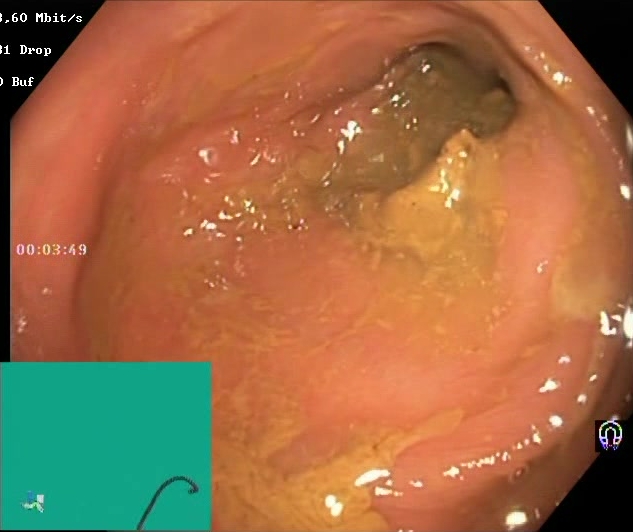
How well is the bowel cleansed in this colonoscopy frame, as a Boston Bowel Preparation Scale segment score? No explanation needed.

Boston Bowel Preparation Scale score 0–1 (inadequate preparation)